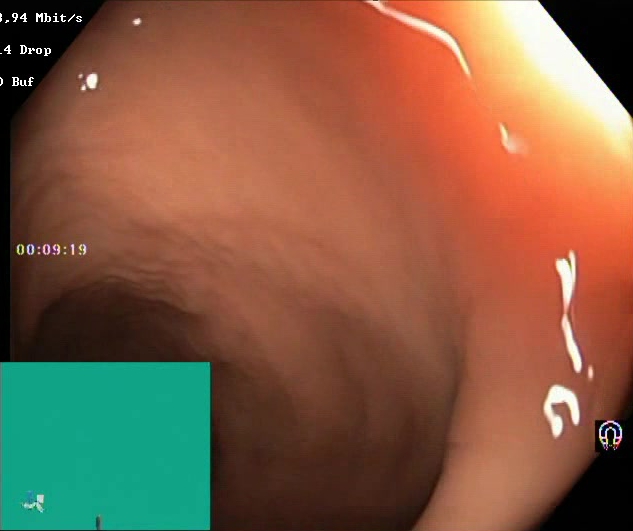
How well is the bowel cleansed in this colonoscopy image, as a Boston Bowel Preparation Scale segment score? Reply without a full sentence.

Boston Bowel Preparation Scale score 2–3 (adequate preparation)